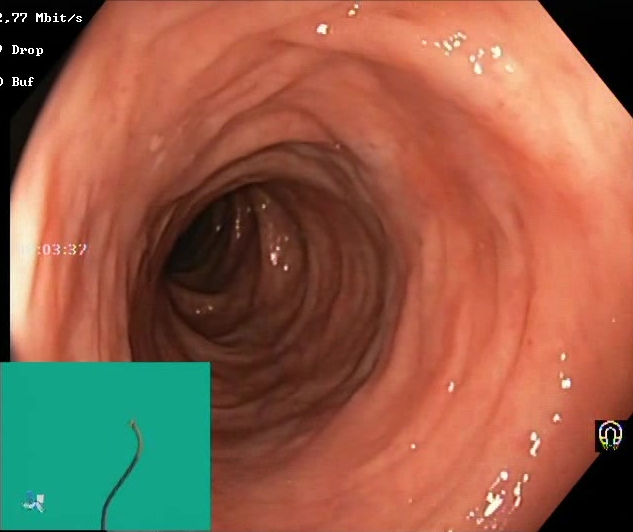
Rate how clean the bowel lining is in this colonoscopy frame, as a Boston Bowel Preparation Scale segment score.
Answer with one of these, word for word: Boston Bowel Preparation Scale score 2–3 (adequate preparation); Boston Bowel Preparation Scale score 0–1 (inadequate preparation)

Boston Bowel Preparation Scale score 2–3 (adequate preparation)